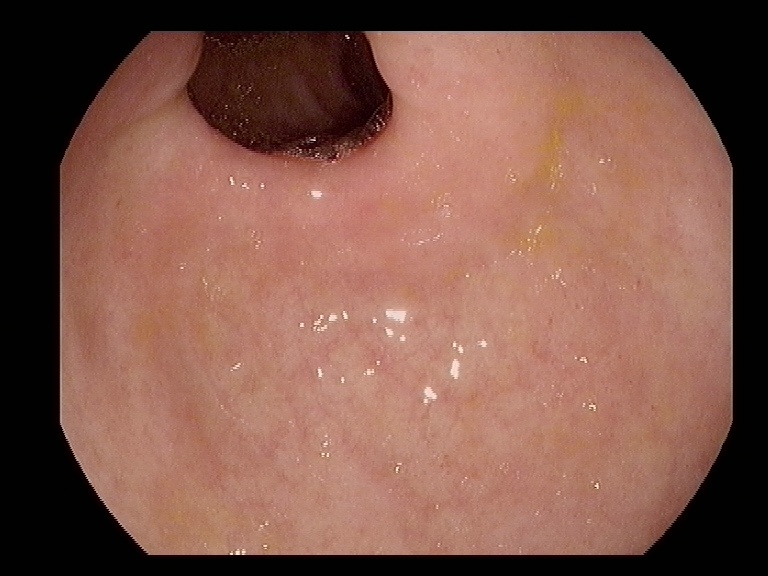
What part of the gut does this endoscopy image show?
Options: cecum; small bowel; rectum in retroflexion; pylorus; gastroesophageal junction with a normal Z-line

pylorus